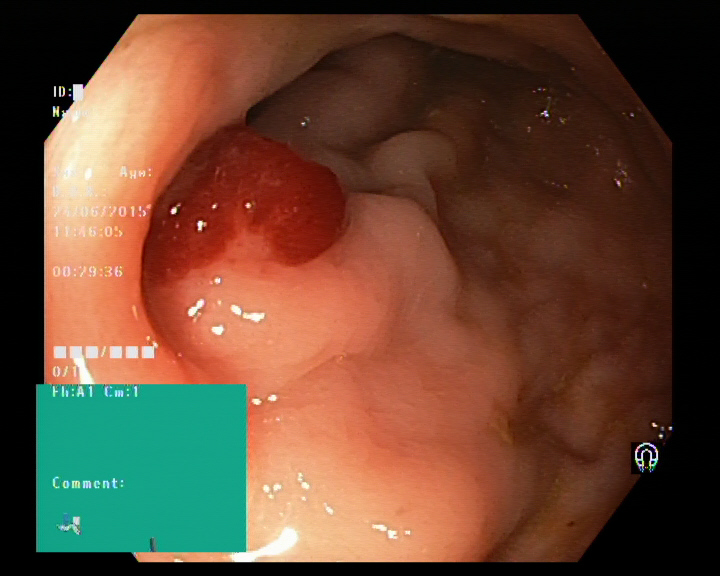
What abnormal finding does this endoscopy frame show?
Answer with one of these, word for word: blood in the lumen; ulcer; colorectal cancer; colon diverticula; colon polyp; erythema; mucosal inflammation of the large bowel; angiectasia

colon polyp